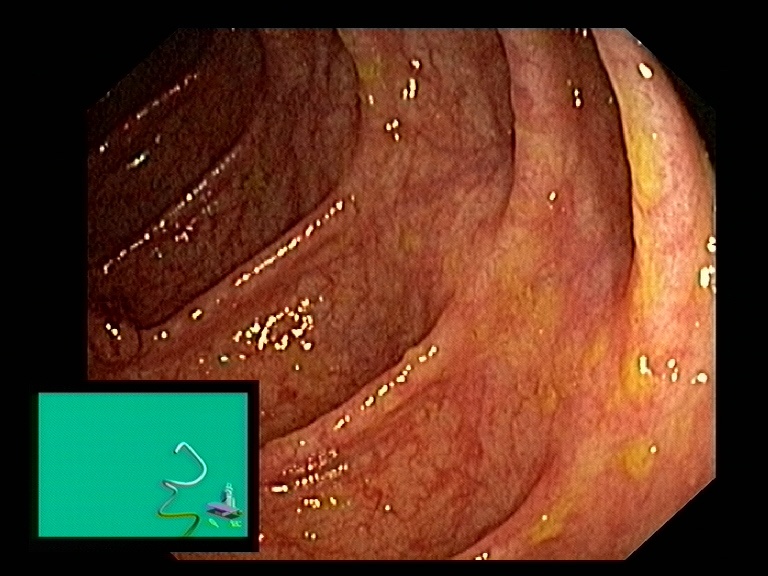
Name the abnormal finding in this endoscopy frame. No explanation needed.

colon polyp